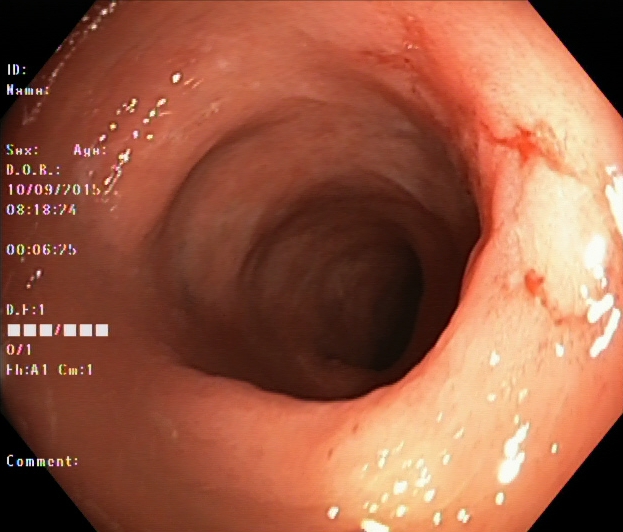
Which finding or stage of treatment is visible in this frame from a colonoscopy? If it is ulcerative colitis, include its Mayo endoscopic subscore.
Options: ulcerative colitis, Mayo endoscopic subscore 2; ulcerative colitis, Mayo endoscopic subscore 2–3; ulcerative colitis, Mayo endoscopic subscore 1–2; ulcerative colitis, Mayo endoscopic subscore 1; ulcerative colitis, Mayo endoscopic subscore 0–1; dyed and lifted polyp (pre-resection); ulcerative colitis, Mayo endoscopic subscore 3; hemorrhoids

ulcerative colitis, Mayo endoscopic subscore 2